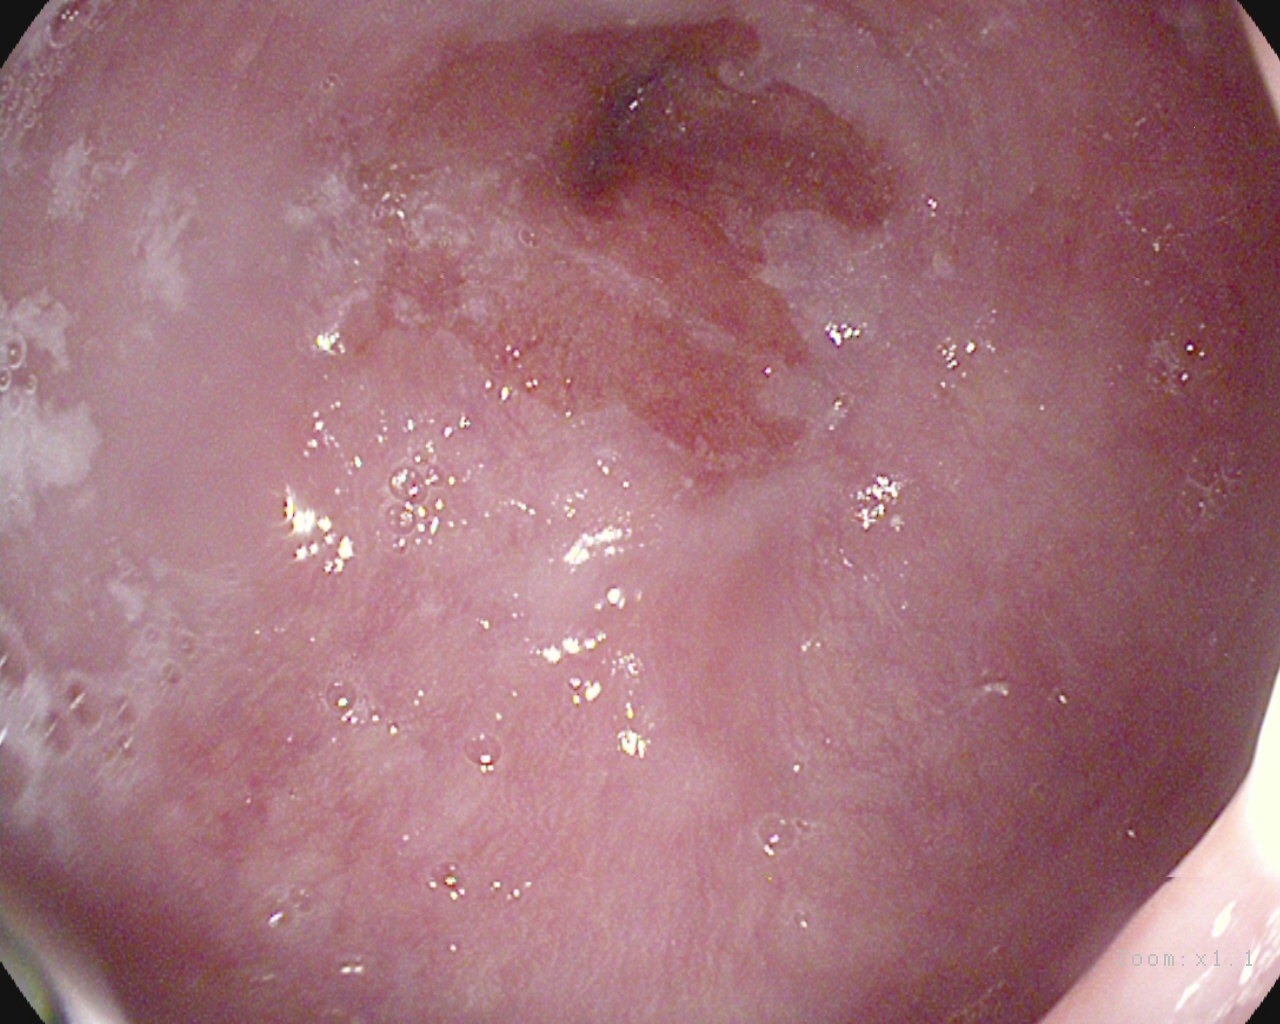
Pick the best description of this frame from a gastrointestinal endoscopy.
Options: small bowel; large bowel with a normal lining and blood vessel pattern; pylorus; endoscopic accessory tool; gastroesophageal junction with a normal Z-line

gastroesophageal junction with a normal Z-line